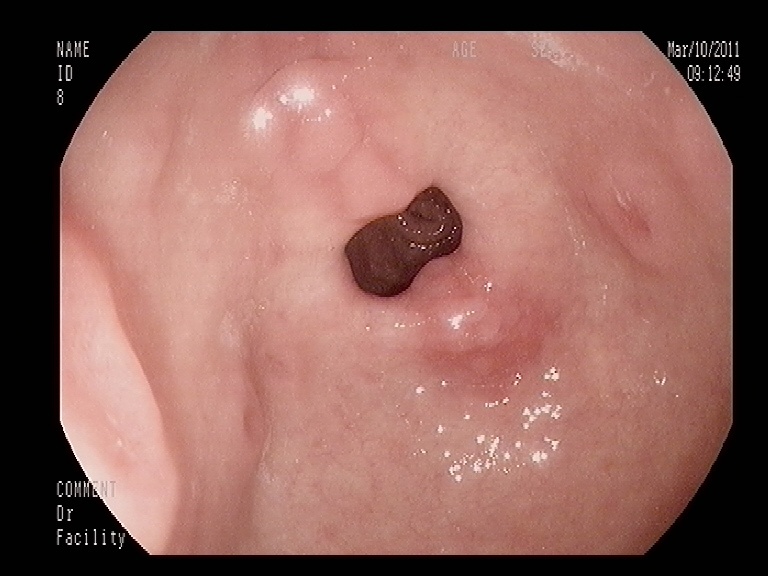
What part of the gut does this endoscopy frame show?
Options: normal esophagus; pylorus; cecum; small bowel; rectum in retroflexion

pylorus